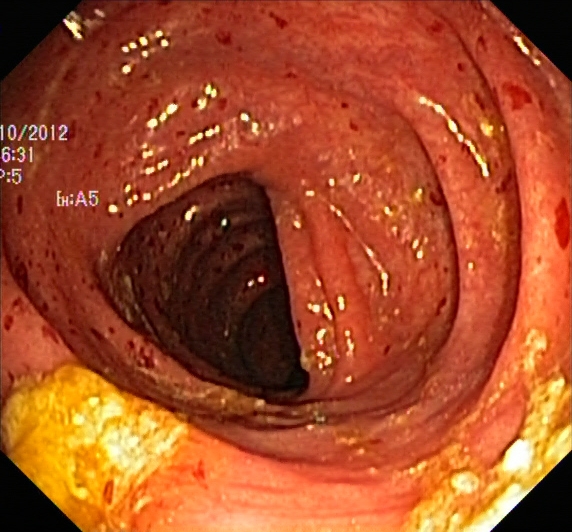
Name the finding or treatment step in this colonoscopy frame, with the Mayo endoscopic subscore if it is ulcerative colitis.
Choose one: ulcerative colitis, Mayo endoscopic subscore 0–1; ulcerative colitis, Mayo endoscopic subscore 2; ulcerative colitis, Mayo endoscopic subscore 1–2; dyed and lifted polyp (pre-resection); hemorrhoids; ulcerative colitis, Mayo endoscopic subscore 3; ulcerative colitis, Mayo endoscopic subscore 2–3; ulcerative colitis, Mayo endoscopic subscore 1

ulcerative colitis, Mayo endoscopic subscore 2